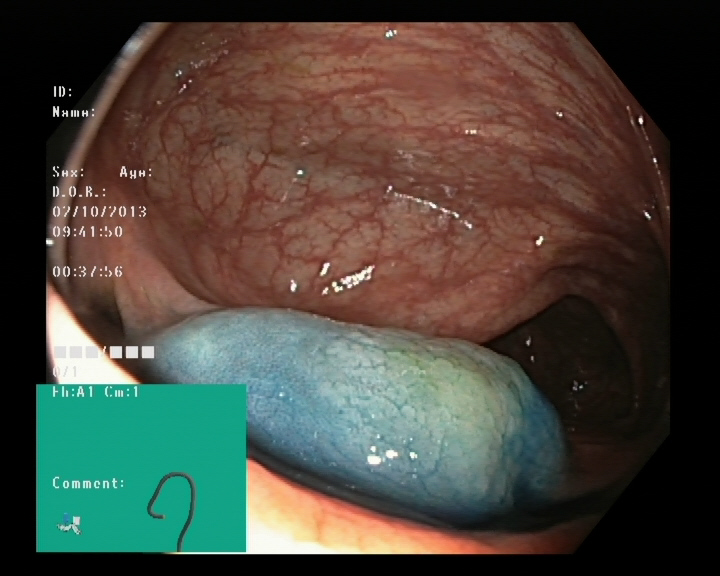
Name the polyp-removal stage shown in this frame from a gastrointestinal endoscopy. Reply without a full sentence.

dyed and lifted polyp (pre-resection)